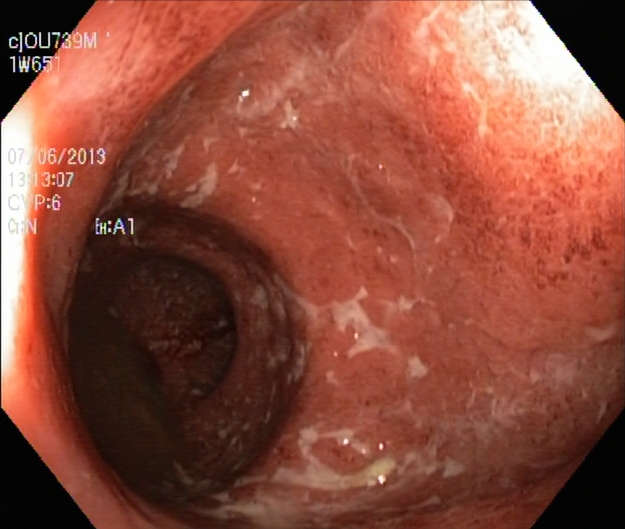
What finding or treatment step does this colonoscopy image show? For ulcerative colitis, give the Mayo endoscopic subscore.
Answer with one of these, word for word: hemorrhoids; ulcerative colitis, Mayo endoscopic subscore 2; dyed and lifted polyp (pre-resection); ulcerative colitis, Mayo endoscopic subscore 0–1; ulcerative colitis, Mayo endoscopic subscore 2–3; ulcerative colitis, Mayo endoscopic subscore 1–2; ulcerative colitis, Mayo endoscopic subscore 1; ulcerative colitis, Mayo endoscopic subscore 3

ulcerative colitis, Mayo endoscopic subscore 2